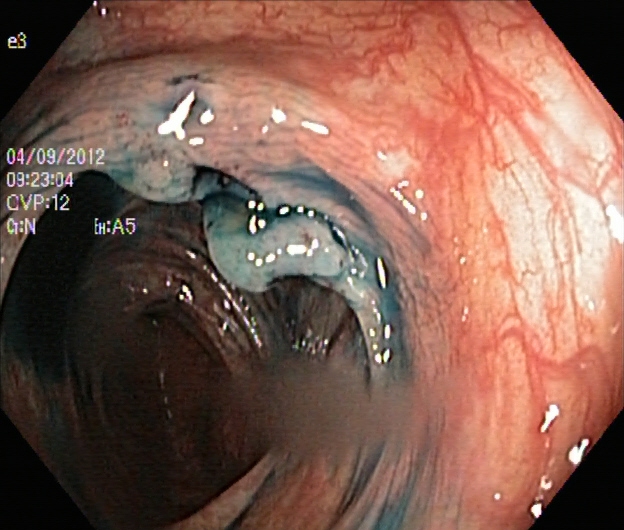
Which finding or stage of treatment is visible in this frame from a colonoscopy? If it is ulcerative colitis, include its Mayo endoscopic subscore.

dyed and lifted polyp (pre-resection)